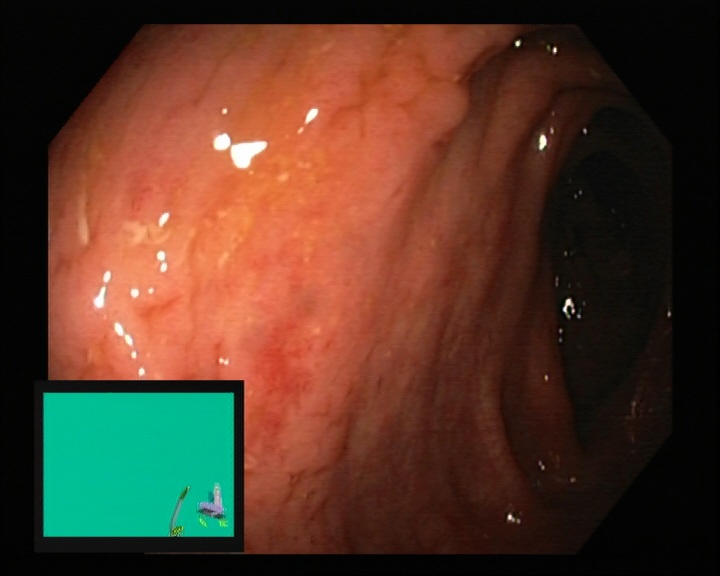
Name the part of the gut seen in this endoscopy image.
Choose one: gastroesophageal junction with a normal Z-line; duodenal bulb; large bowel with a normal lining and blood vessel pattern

large bowel with a normal lining and blood vessel pattern